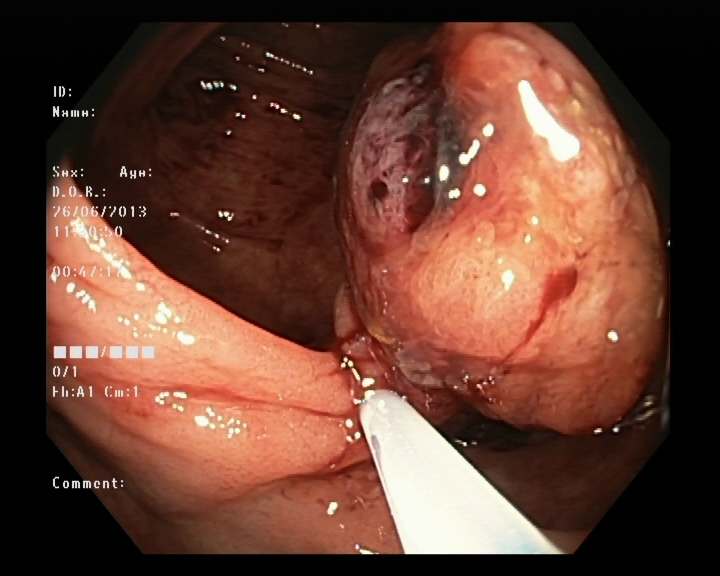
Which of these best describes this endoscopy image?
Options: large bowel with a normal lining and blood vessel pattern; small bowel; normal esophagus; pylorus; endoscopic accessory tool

endoscopic accessory tool